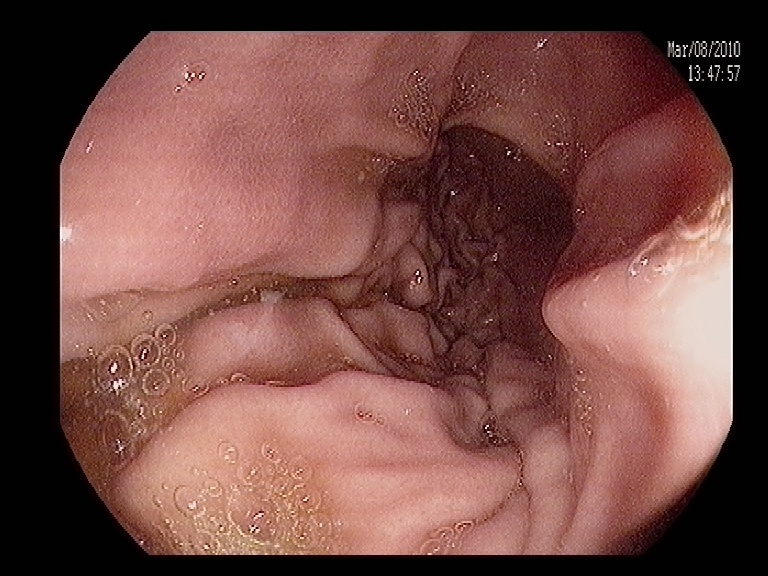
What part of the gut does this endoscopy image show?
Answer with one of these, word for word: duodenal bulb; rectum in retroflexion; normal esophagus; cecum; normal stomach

normal stomach